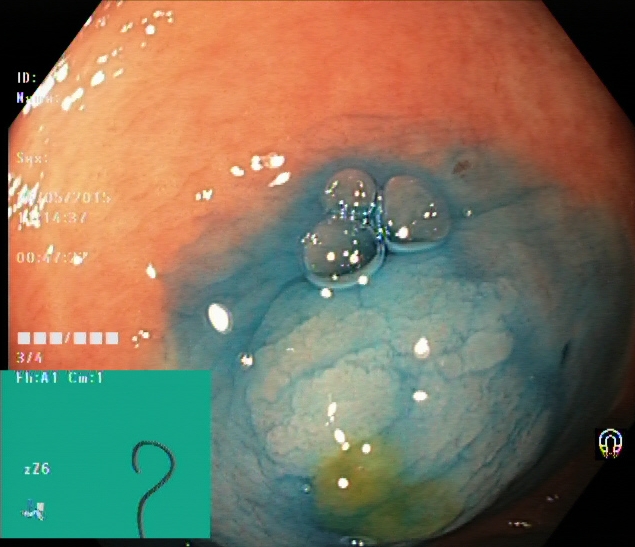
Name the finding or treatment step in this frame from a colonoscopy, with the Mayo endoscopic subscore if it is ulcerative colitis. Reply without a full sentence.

dyed and lifted polyp (pre-resection)